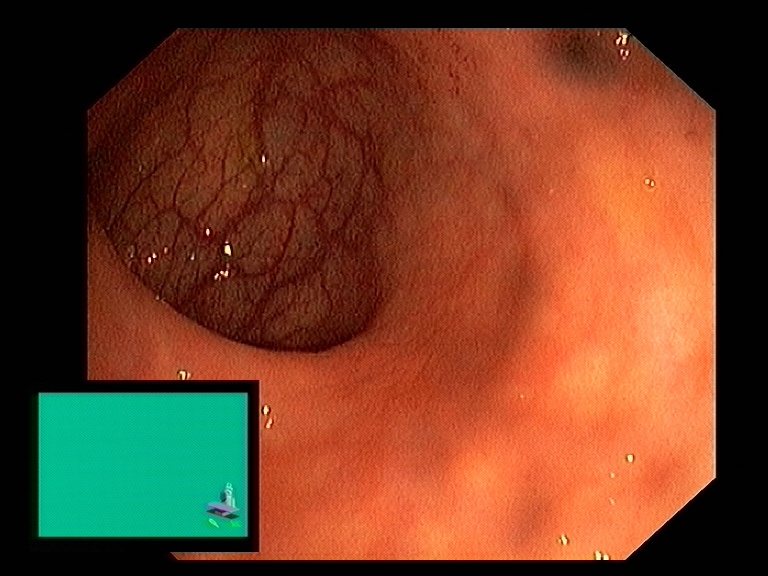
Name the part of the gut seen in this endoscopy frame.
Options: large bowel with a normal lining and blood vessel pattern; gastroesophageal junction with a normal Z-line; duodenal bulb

large bowel with a normal lining and blood vessel pattern